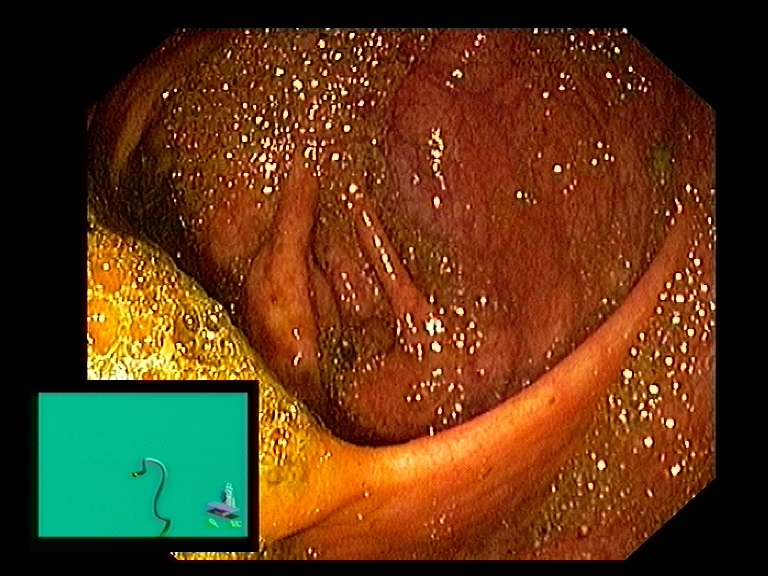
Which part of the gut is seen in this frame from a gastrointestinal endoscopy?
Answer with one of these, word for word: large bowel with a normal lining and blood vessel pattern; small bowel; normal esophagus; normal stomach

large bowel with a normal lining and blood vessel pattern